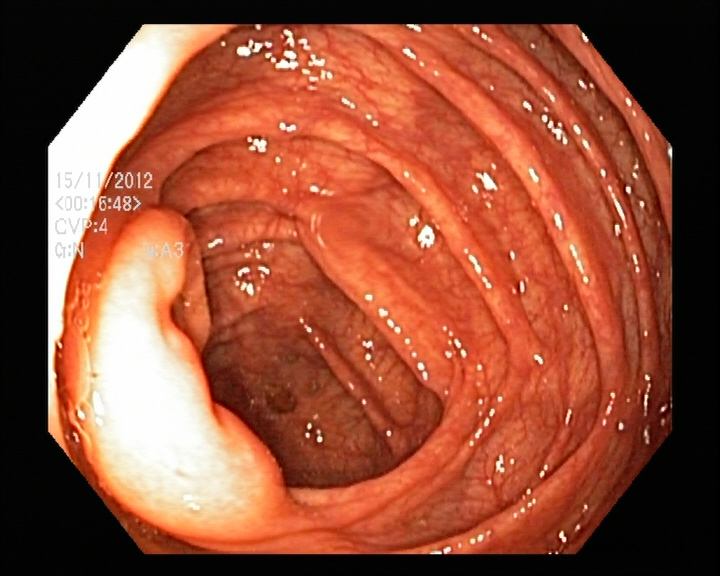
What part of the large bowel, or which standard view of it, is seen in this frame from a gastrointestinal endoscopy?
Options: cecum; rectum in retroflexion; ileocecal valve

ileocecal valve